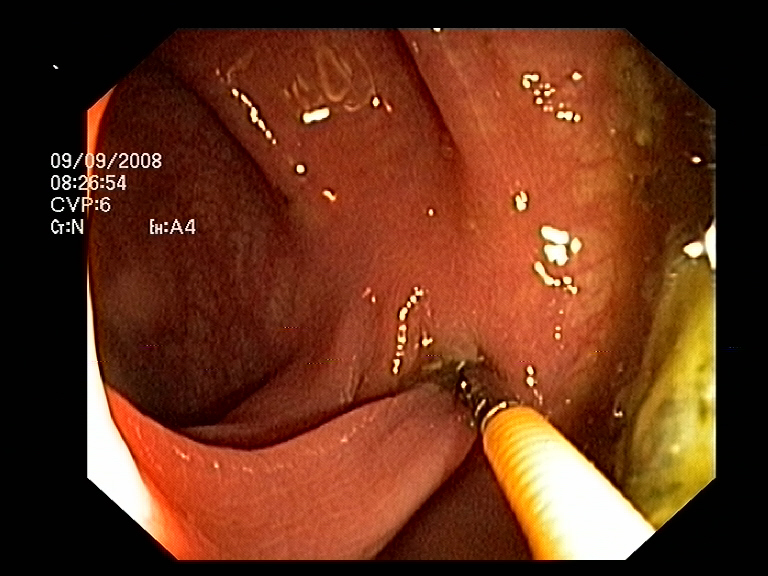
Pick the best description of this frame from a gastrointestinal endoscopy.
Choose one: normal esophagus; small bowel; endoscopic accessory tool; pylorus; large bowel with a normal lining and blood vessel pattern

endoscopic accessory tool